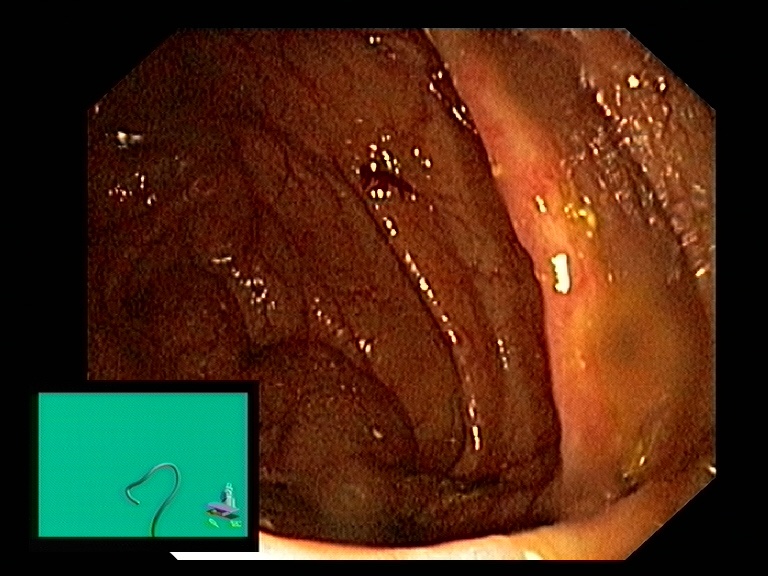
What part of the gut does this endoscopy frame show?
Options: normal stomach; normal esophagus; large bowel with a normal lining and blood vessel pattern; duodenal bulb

large bowel with a normal lining and blood vessel pattern